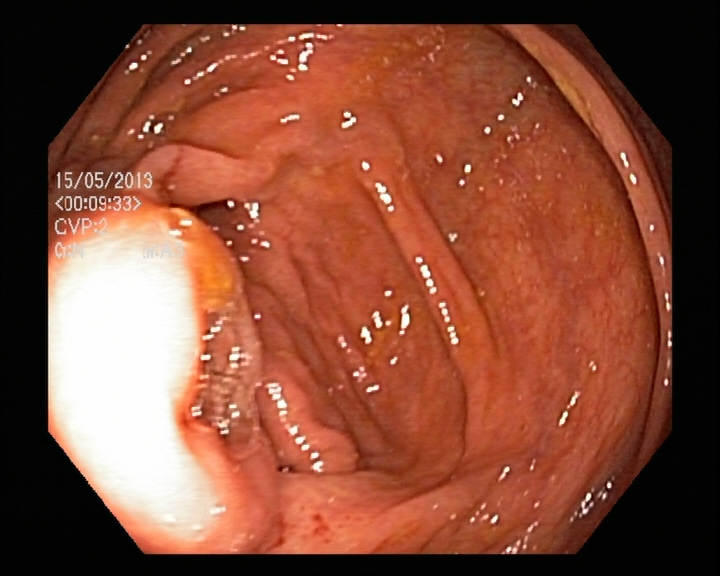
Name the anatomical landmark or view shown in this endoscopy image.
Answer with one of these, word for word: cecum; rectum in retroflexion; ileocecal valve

ileocecal valve